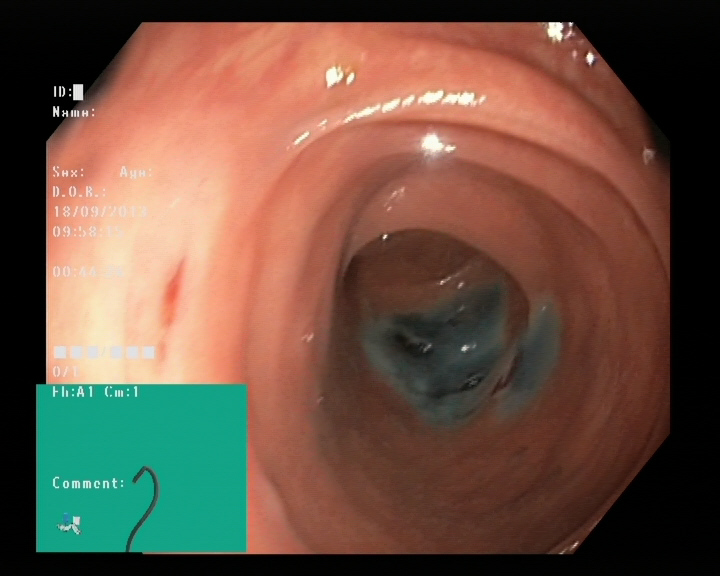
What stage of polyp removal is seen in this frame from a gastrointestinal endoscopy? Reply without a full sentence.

dyed resection margin (post-polypectomy)